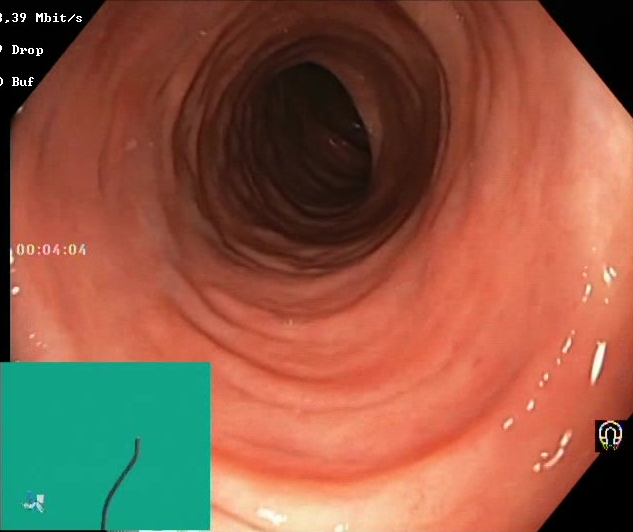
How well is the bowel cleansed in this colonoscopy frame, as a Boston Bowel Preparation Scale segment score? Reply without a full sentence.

Boston Bowel Preparation Scale score 2–3 (adequate preparation)